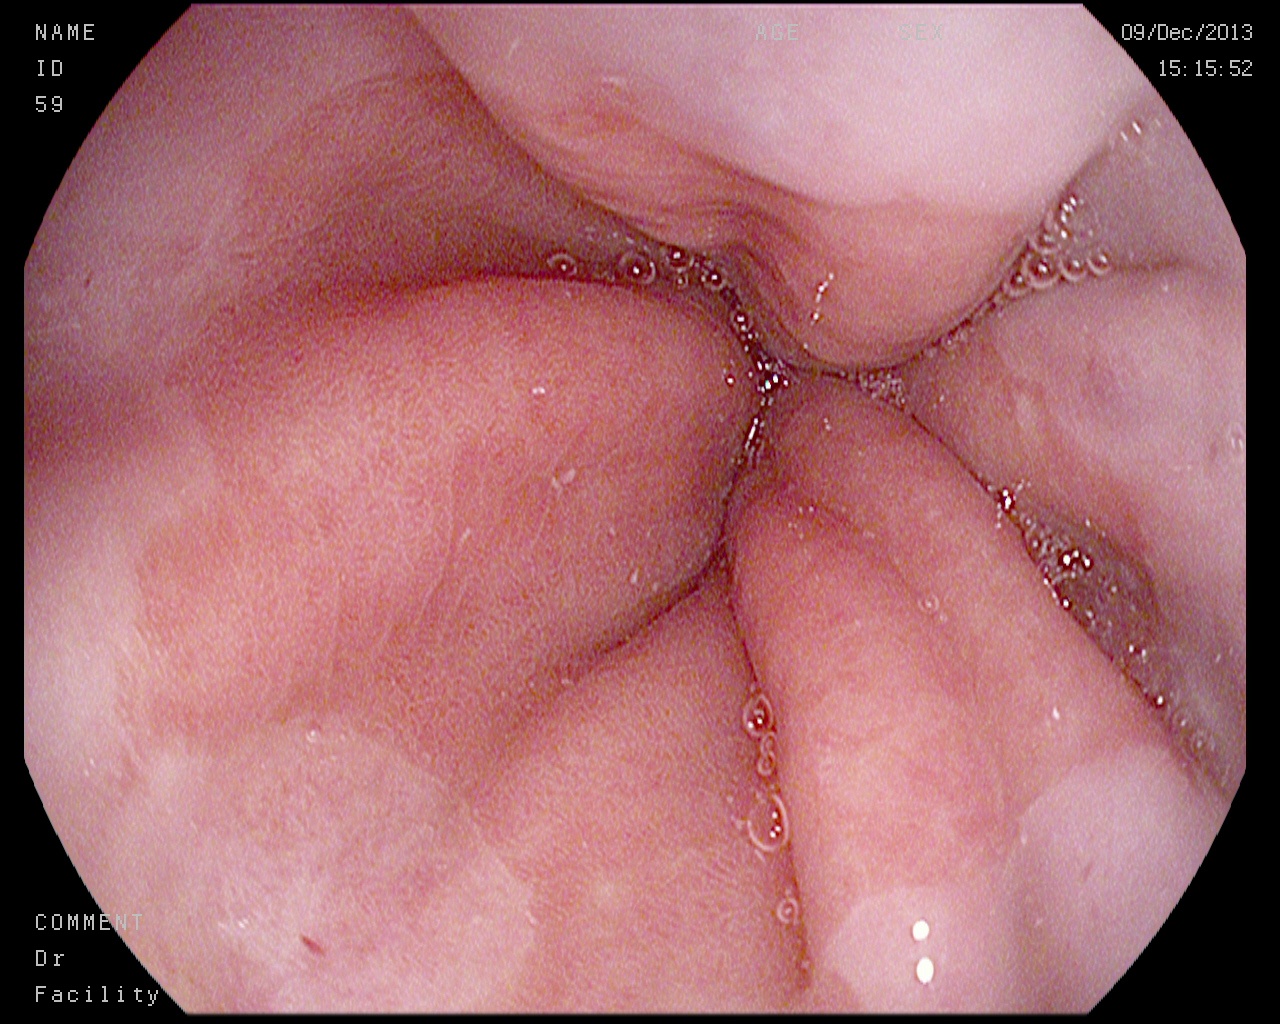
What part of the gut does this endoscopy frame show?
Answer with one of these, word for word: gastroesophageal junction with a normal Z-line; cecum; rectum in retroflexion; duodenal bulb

gastroesophageal junction with a normal Z-line